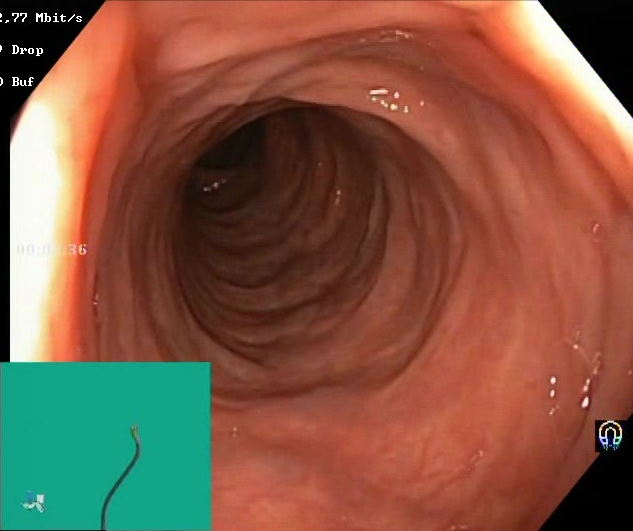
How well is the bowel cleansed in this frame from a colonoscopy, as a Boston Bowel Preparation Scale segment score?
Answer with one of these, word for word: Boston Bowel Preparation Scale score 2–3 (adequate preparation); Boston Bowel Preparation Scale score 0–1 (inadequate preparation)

Boston Bowel Preparation Scale score 2–3 (adequate preparation)